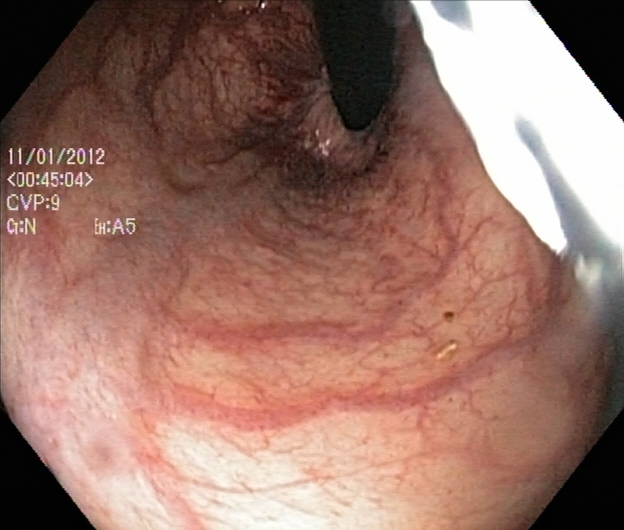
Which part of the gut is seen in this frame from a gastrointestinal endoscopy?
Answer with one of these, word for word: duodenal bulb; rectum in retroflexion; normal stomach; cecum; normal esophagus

rectum in retroflexion